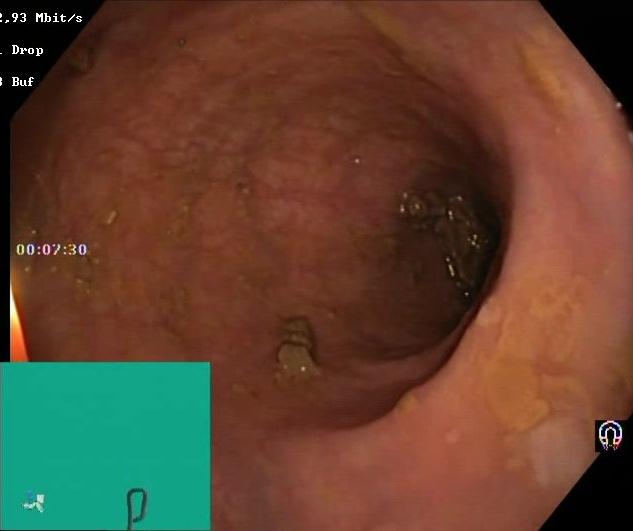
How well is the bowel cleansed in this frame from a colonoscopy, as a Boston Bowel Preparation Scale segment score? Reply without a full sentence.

Boston Bowel Preparation Scale score 2–3 (adequate preparation)